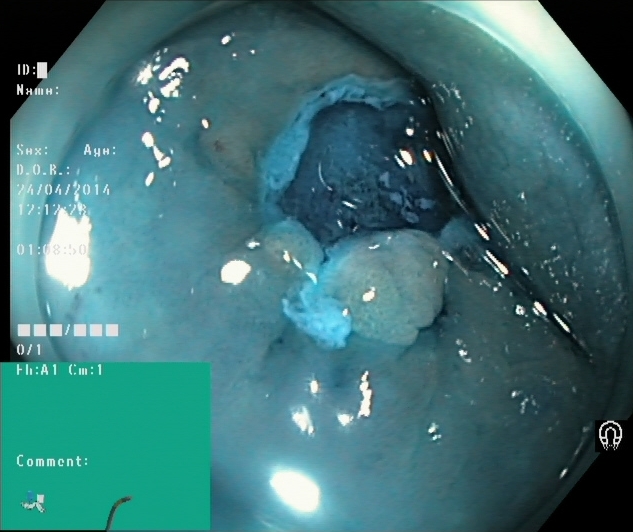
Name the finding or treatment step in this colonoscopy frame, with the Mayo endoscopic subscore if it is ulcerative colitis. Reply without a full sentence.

dyed and lifted polyp (pre-resection)